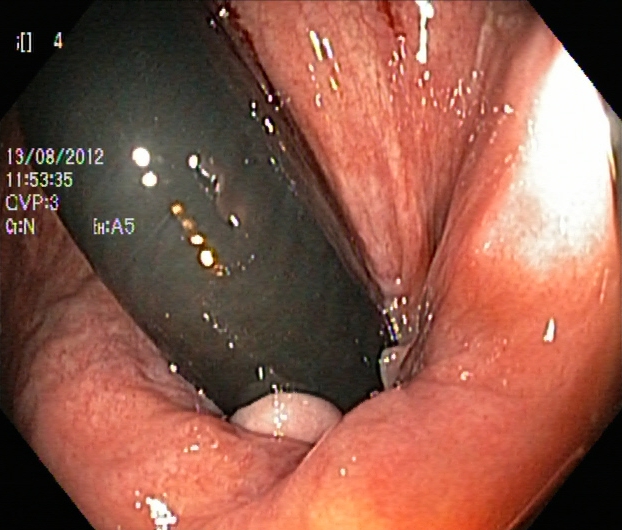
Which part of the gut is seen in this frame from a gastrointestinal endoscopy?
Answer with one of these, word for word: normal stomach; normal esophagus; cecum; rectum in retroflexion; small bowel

rectum in retroflexion